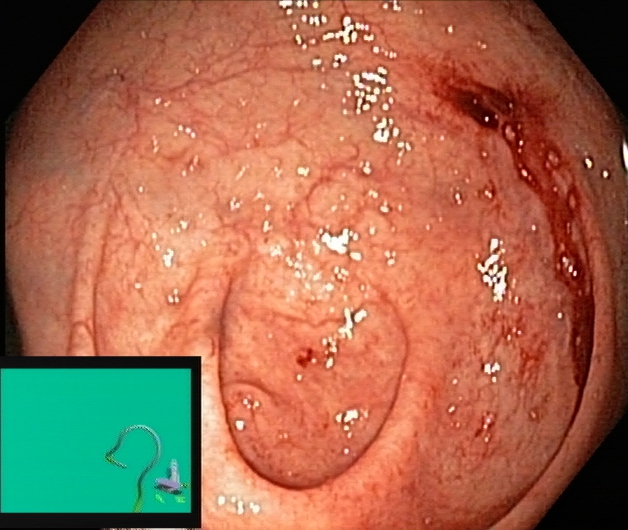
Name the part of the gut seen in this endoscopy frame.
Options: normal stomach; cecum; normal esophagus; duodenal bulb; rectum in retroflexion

cecum